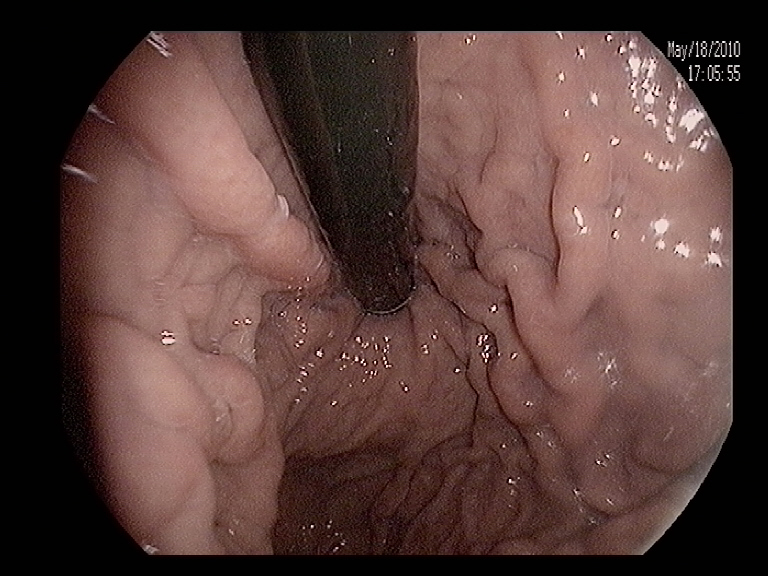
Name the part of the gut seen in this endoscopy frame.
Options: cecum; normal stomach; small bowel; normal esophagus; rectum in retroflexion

normal stomach